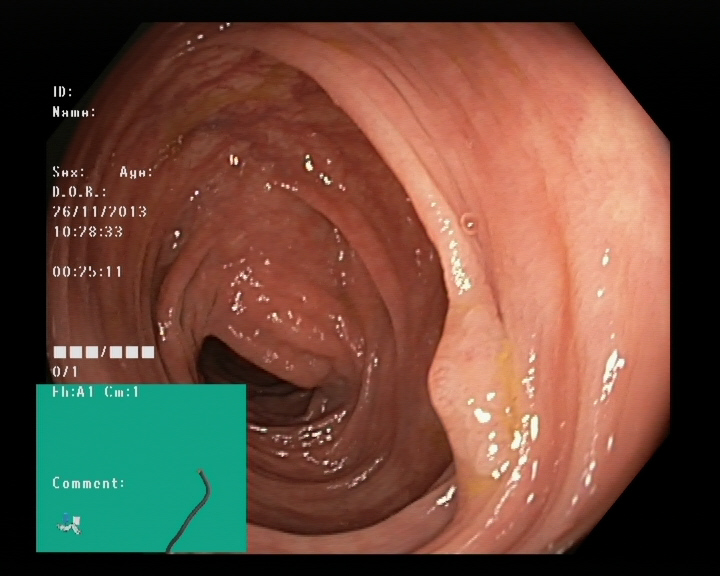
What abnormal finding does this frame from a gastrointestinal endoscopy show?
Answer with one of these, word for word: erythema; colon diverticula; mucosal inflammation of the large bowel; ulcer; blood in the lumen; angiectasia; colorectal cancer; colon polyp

colon polyp